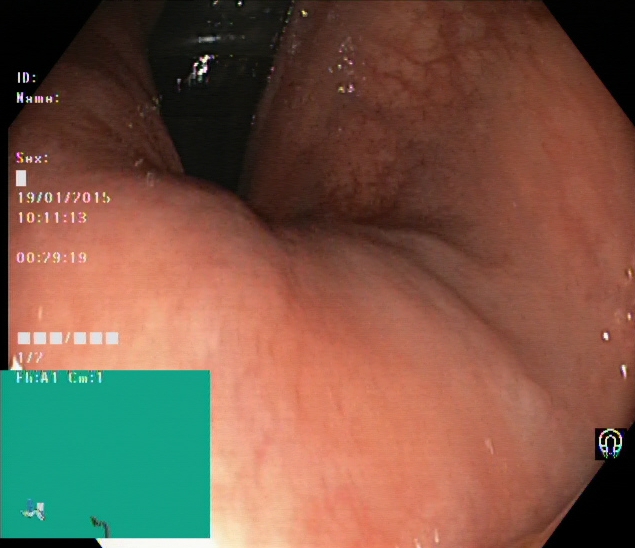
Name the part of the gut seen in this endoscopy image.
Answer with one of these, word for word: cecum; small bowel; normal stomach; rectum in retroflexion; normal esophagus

rectum in retroflexion